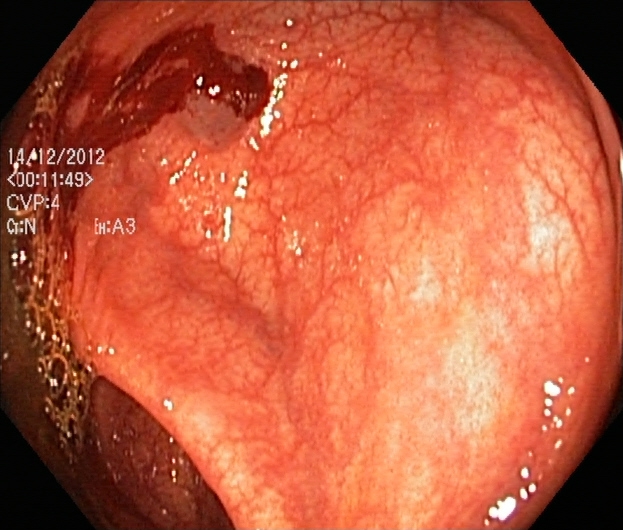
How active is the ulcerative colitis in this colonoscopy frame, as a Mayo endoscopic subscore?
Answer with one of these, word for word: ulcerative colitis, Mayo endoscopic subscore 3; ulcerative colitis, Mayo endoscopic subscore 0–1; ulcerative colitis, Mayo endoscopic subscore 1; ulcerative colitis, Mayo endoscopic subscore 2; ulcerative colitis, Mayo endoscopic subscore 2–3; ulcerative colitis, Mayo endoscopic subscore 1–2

ulcerative colitis, Mayo endoscopic subscore 0–1